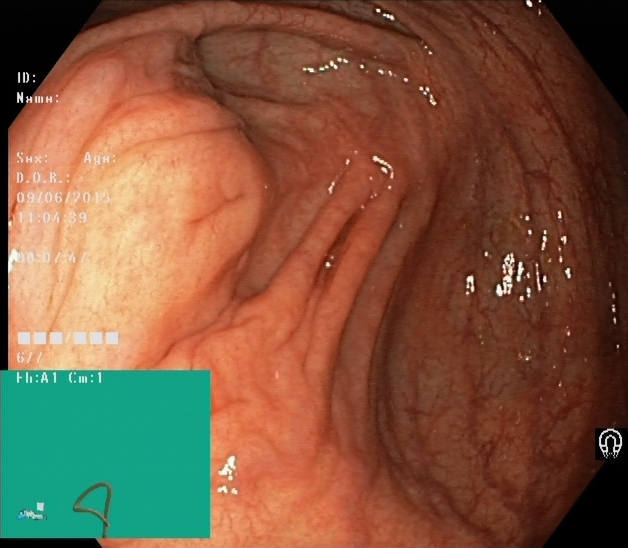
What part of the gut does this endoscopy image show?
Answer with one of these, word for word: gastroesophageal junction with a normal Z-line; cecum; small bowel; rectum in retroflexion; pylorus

cecum